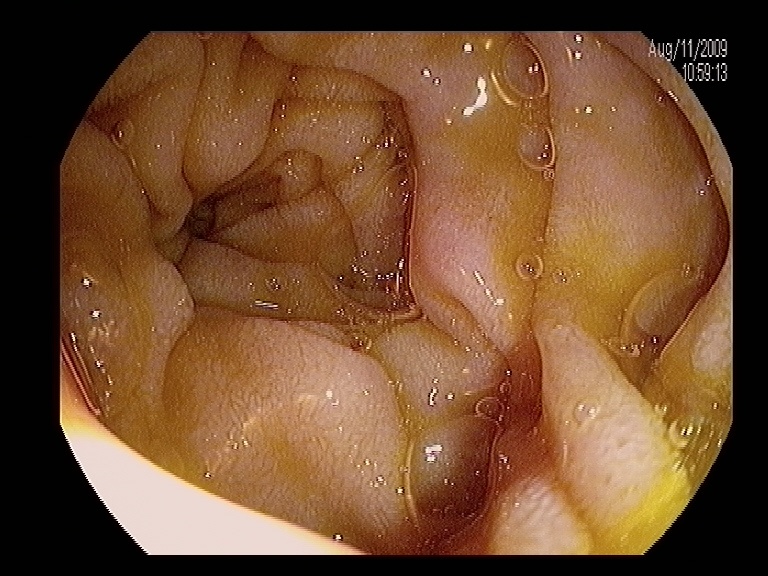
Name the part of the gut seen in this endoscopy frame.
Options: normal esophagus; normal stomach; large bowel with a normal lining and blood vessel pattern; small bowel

small bowel